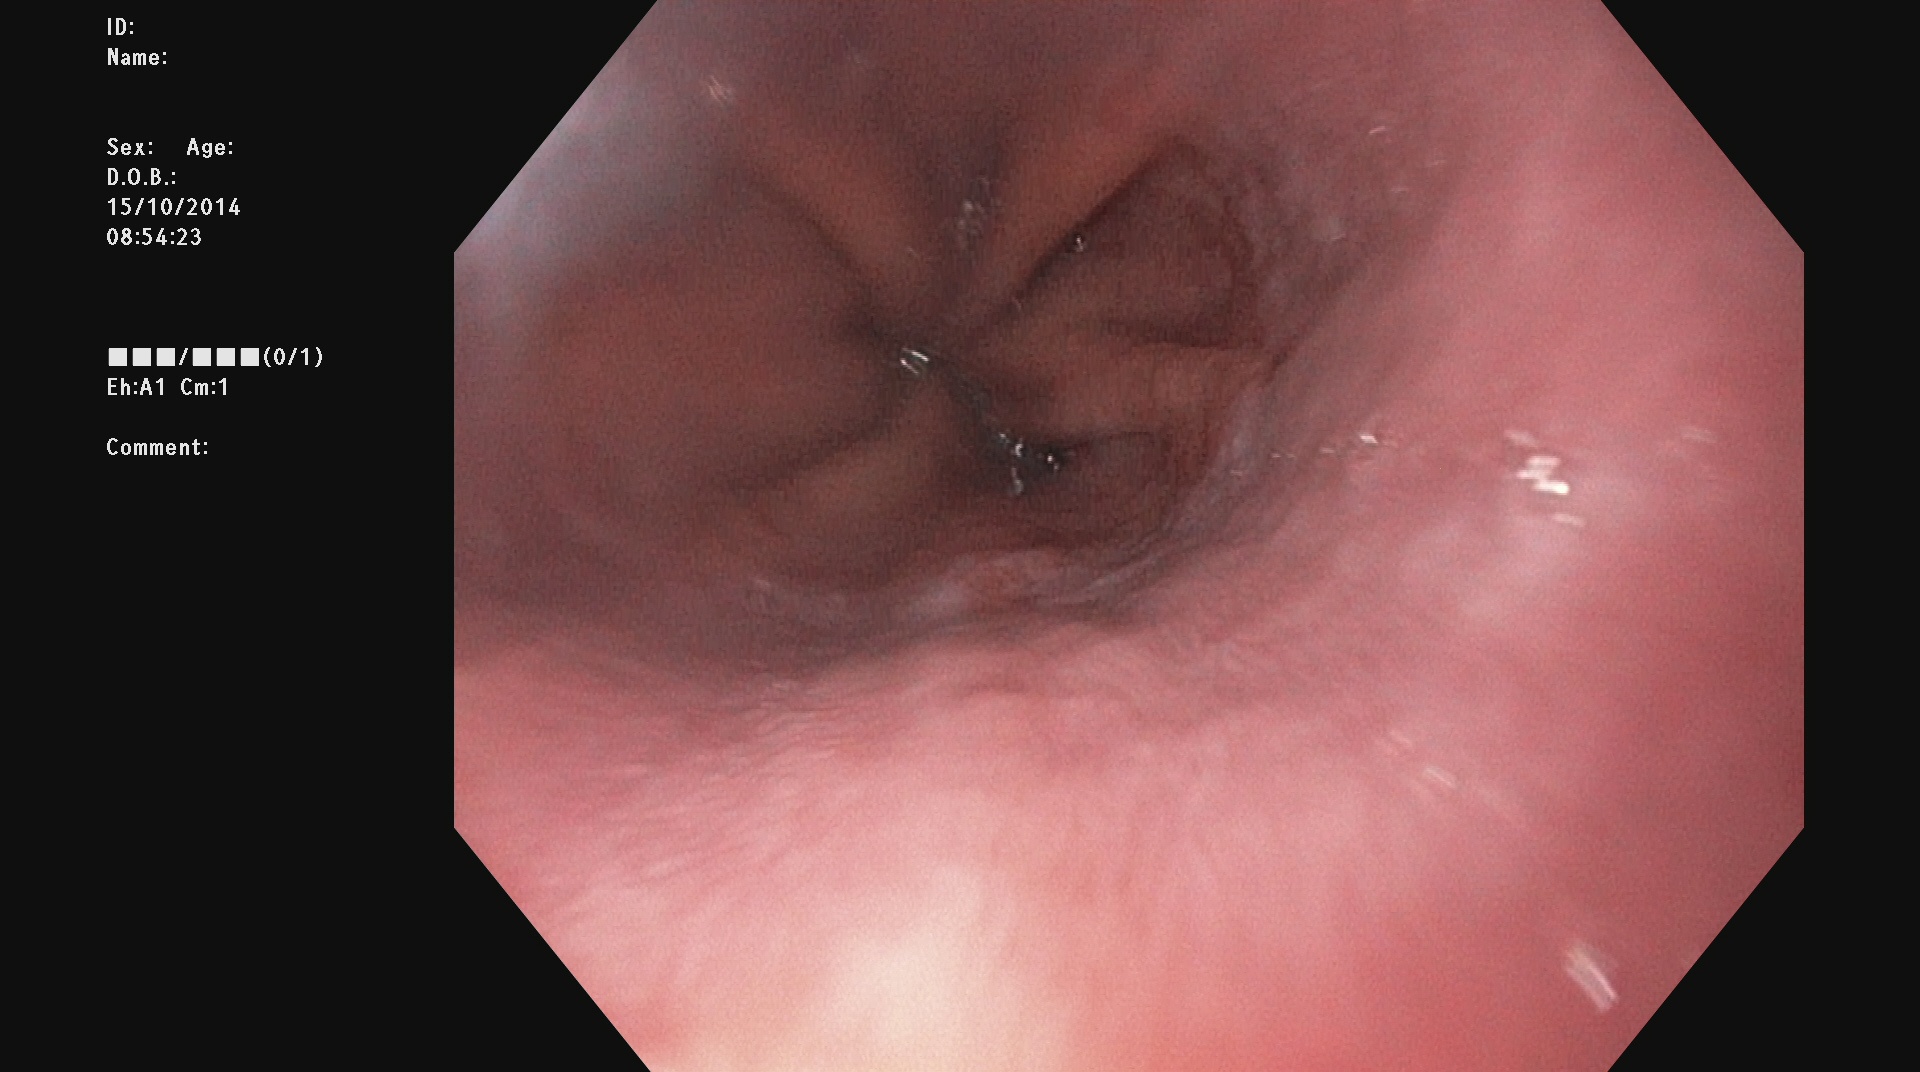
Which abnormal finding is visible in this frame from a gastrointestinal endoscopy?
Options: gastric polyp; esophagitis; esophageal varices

esophagitis